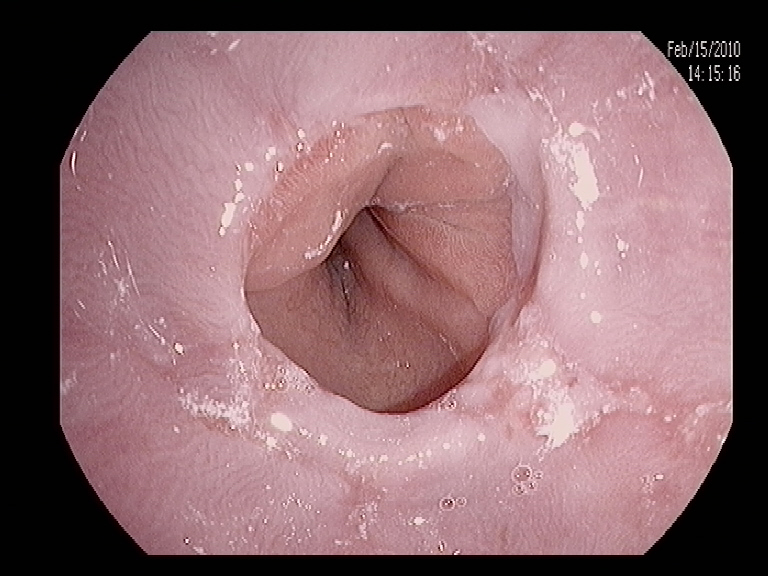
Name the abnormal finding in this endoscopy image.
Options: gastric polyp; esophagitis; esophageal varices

esophagitis